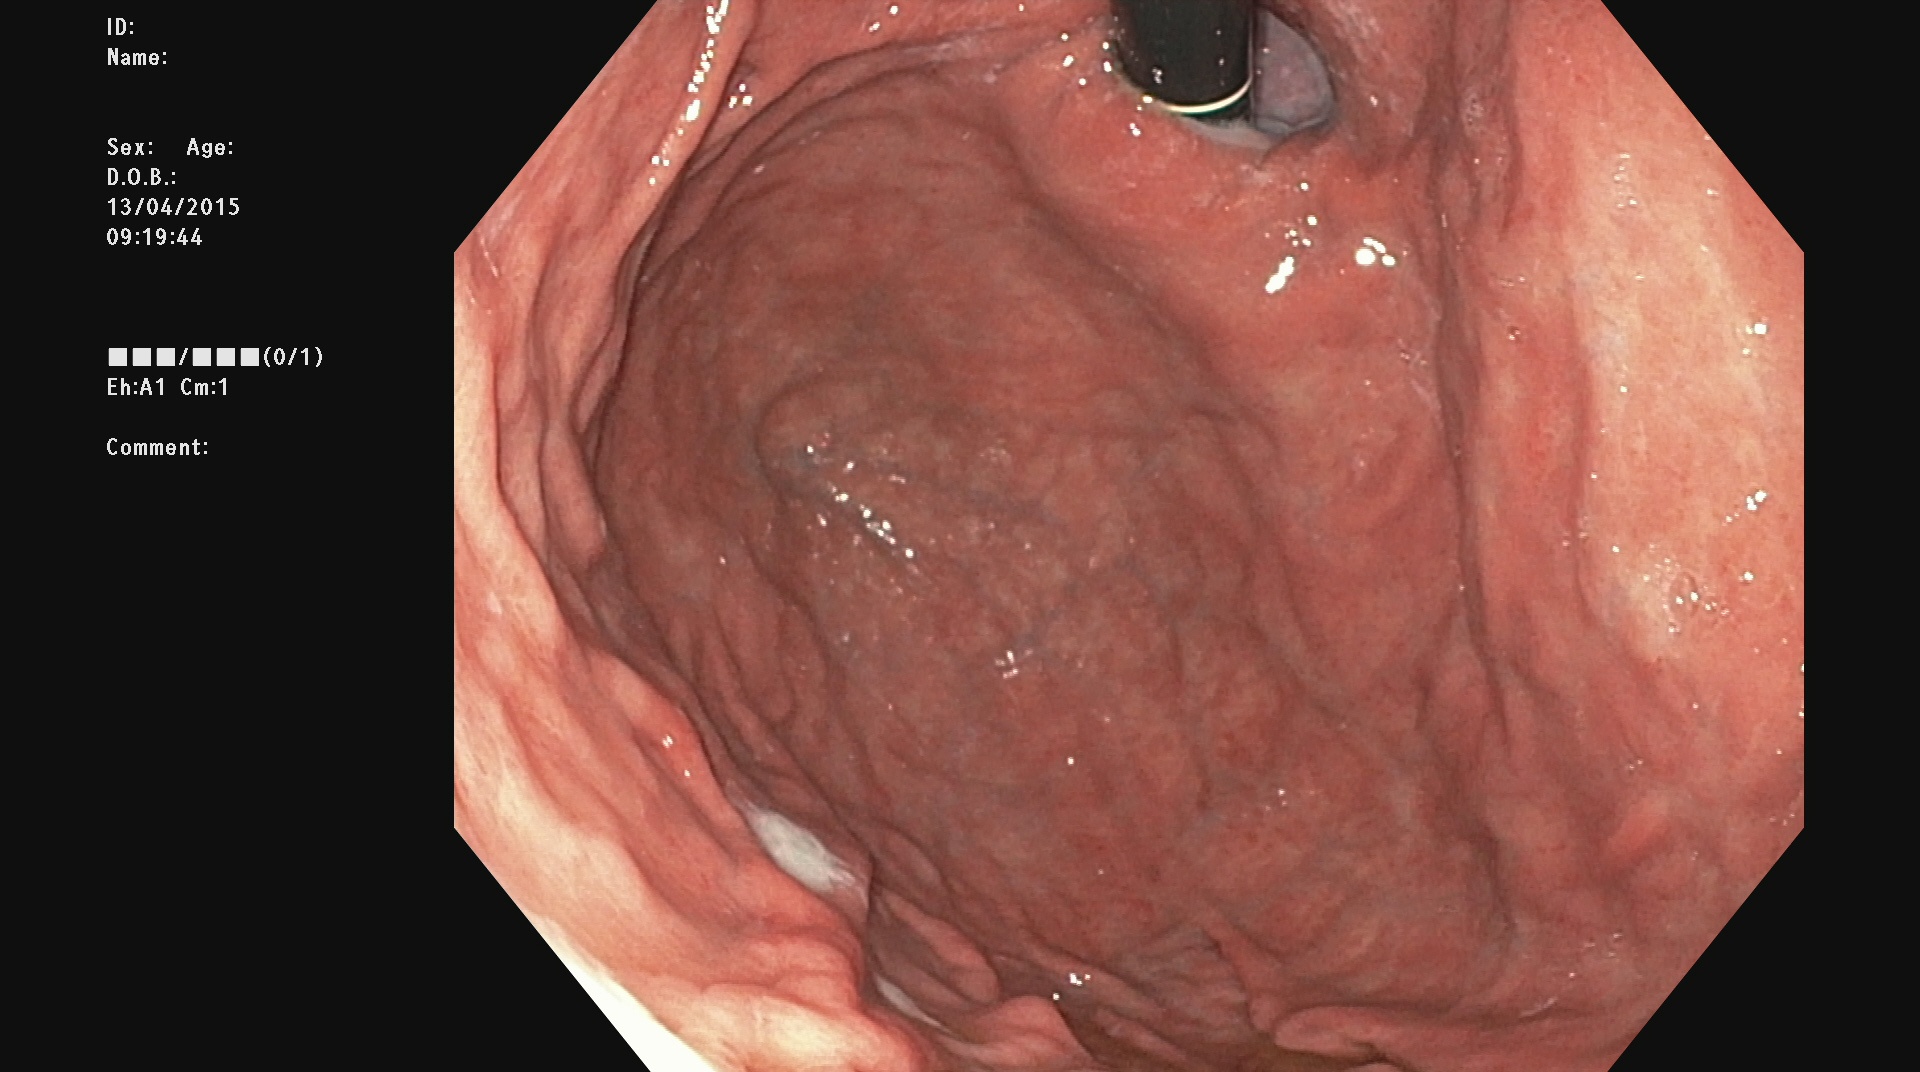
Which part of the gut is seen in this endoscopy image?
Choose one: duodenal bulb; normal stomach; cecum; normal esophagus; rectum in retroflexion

normal stomach